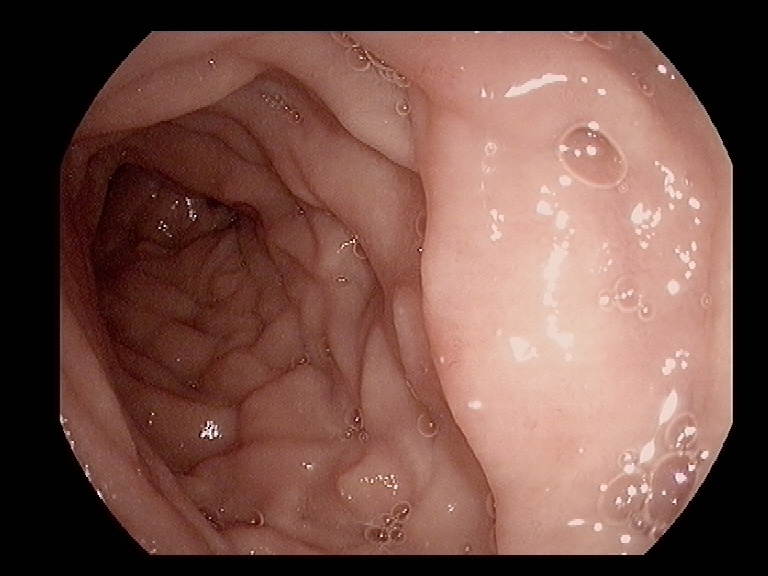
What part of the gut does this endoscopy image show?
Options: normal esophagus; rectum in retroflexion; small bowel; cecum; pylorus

small bowel